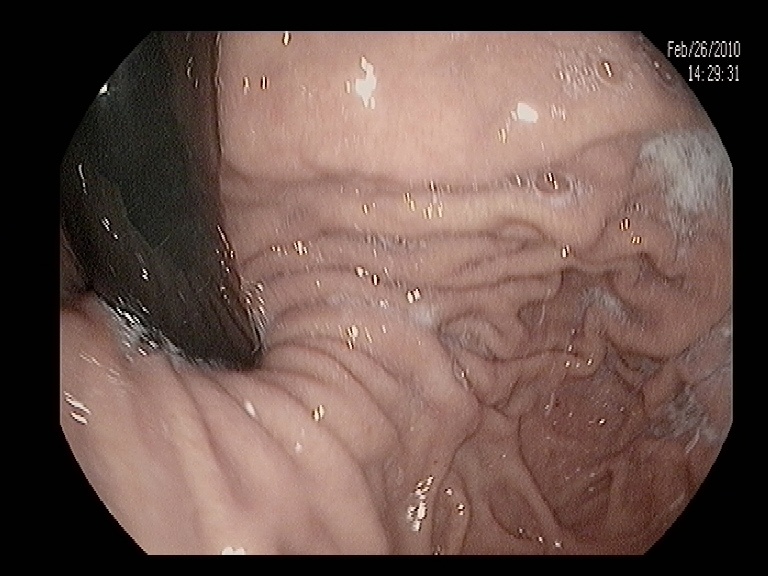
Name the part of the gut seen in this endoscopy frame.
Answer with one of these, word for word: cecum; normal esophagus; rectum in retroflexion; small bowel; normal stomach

normal stomach